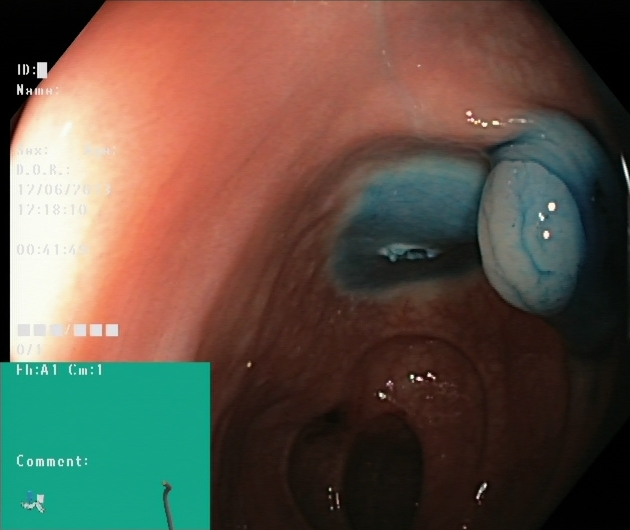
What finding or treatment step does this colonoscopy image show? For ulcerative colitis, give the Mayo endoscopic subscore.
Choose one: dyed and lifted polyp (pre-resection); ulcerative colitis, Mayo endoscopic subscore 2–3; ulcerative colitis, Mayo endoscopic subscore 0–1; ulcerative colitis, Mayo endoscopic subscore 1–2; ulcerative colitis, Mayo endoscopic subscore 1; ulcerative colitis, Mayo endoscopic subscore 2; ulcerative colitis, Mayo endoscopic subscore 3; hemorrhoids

dyed and lifted polyp (pre-resection)